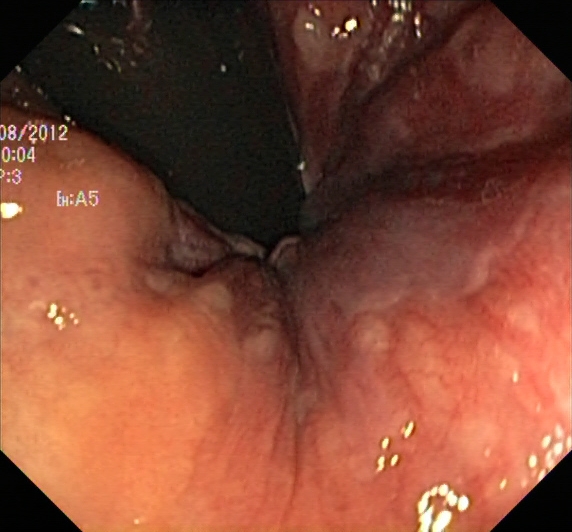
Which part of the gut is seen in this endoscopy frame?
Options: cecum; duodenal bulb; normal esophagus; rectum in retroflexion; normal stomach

rectum in retroflexion